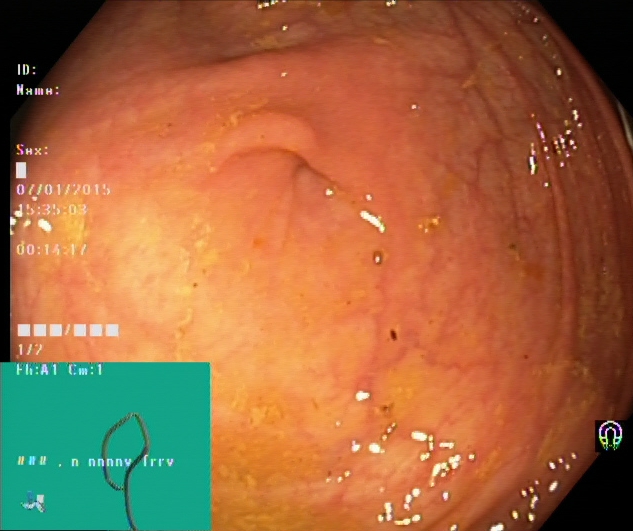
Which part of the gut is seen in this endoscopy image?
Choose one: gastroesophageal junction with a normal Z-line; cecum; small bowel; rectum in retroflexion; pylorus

cecum